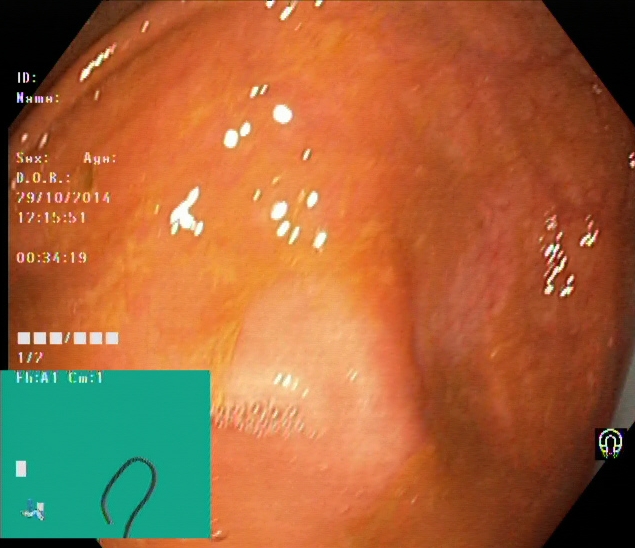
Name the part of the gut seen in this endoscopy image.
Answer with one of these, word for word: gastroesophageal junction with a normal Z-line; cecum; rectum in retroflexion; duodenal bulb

cecum